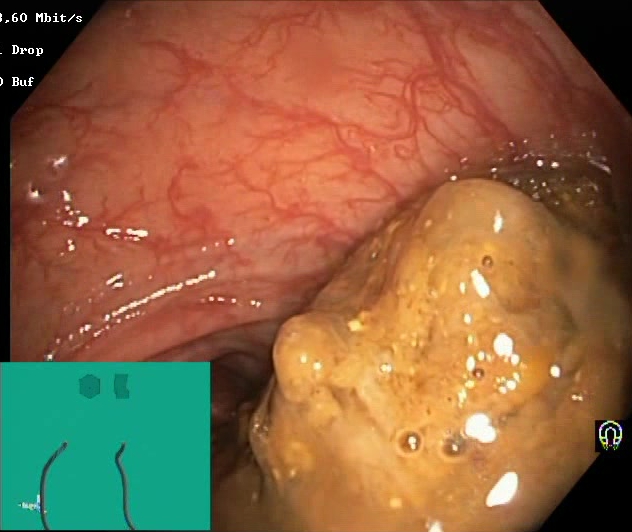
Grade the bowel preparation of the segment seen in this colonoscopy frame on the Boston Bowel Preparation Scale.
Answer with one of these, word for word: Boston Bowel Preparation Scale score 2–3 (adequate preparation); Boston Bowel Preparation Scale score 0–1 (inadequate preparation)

Boston Bowel Preparation Scale score 0–1 (inadequate preparation)